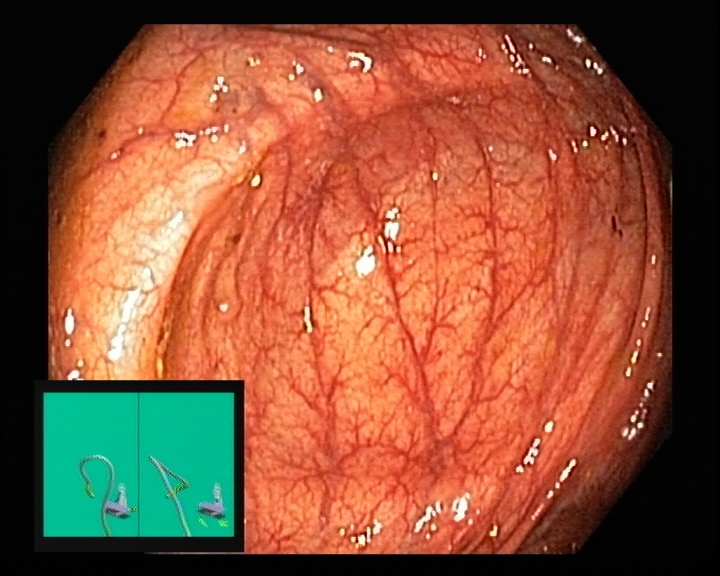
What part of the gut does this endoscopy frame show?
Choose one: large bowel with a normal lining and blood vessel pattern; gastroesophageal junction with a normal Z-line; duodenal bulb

large bowel with a normal lining and blood vessel pattern